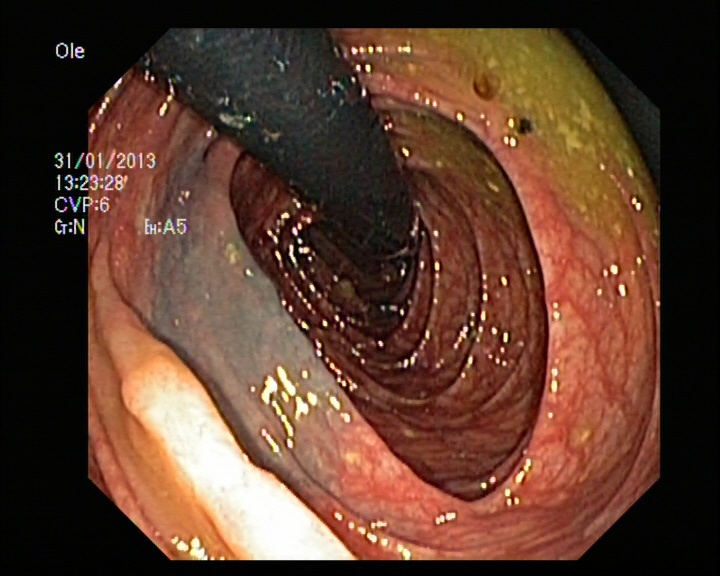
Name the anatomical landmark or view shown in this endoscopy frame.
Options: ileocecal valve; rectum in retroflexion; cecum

rectum in retroflexion